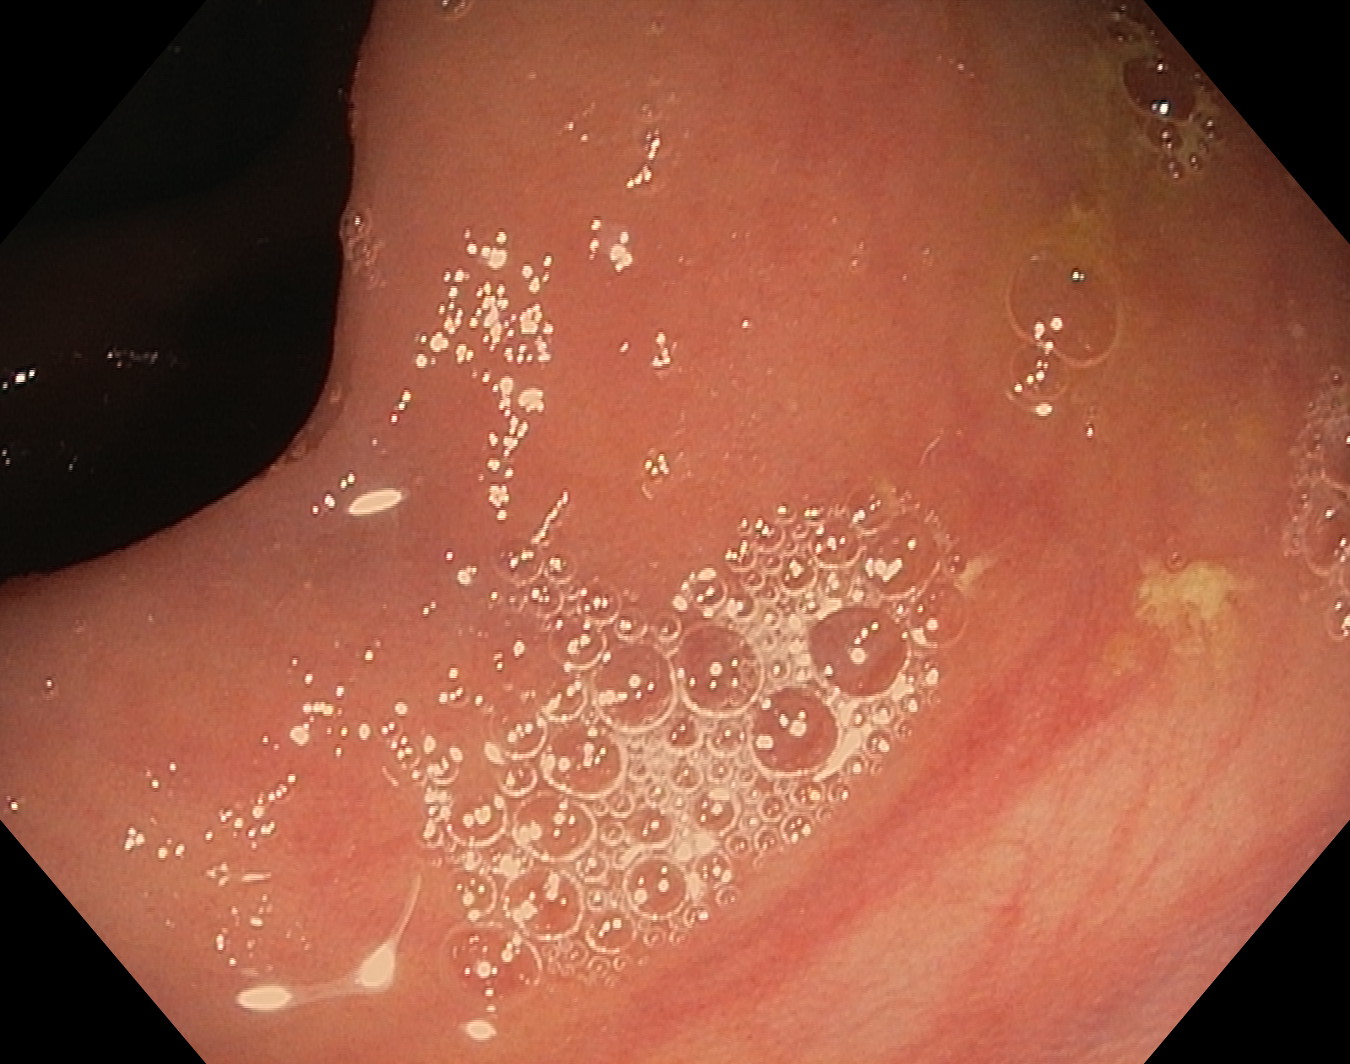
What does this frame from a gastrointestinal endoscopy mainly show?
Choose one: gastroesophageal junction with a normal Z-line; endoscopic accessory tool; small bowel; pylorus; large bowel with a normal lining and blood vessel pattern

large bowel with a normal lining and blood vessel pattern